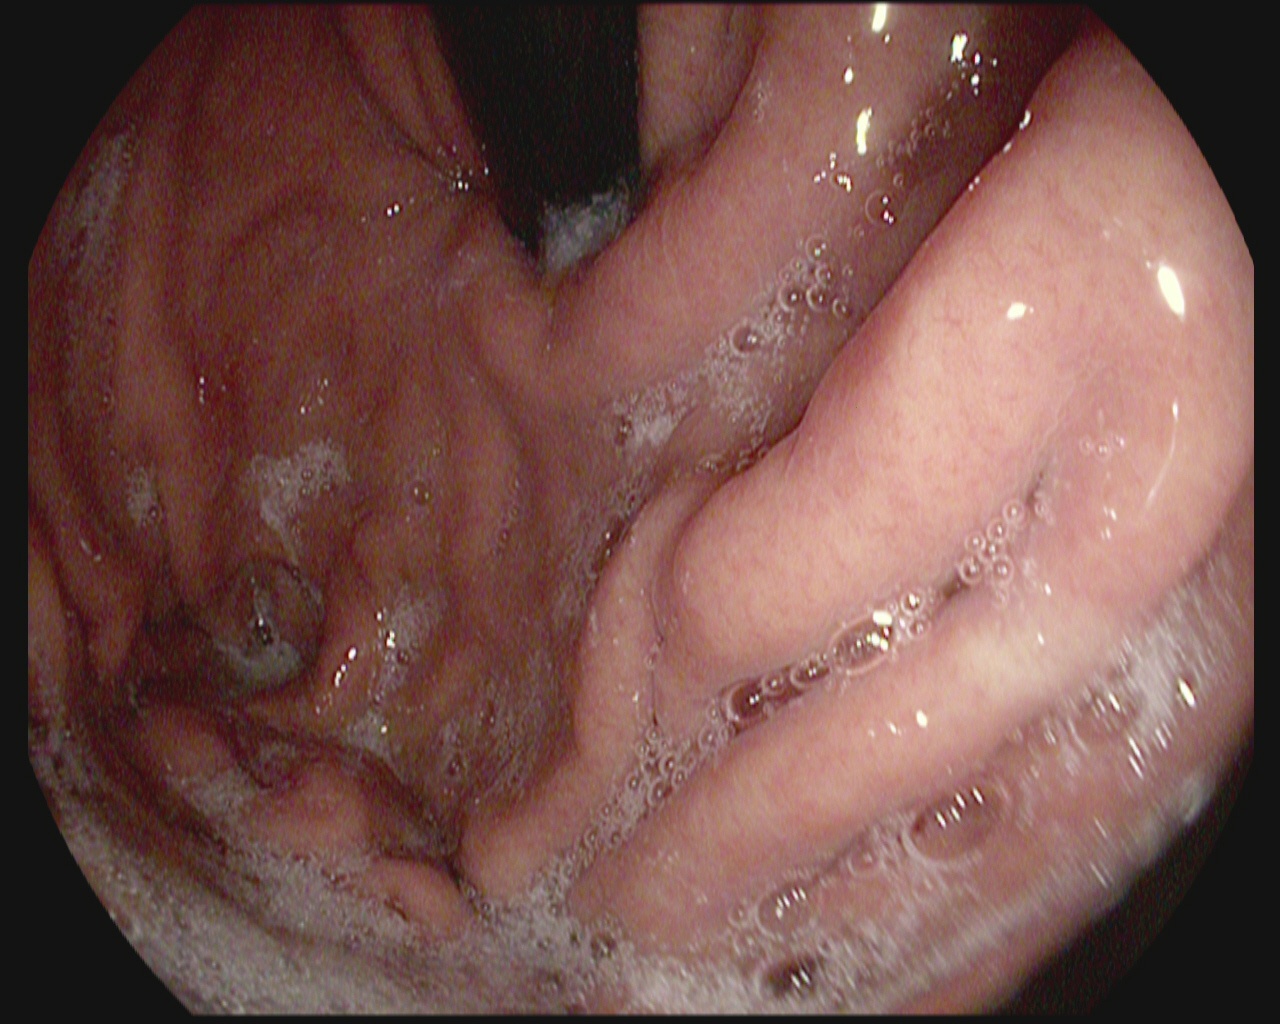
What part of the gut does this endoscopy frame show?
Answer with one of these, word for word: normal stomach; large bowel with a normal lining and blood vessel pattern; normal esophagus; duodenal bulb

normal stomach